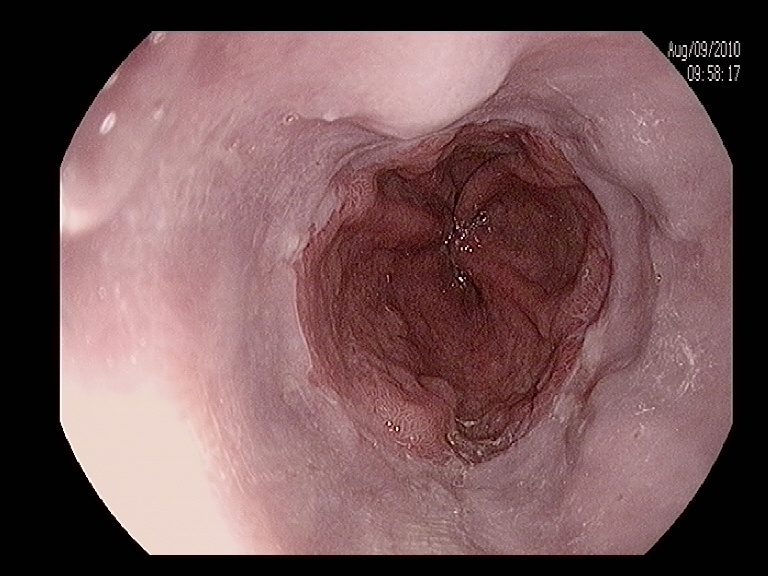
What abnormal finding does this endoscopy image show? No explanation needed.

esophageal varices